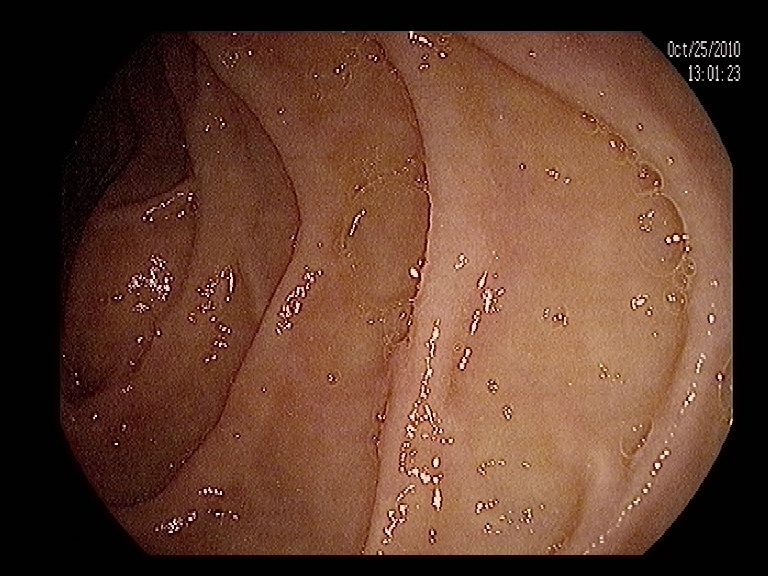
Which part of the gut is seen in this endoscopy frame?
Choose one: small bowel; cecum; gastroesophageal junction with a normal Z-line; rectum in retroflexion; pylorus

small bowel